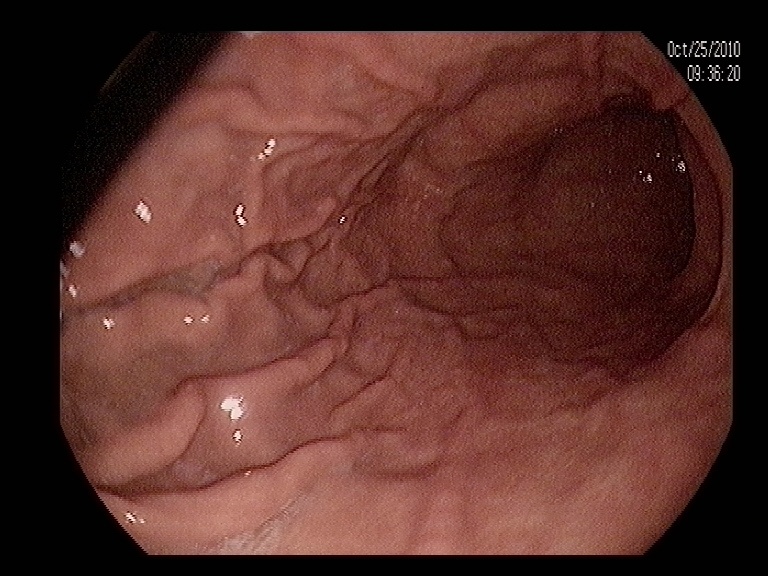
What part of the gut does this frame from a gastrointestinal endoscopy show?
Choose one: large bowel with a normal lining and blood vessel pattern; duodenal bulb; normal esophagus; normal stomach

normal stomach